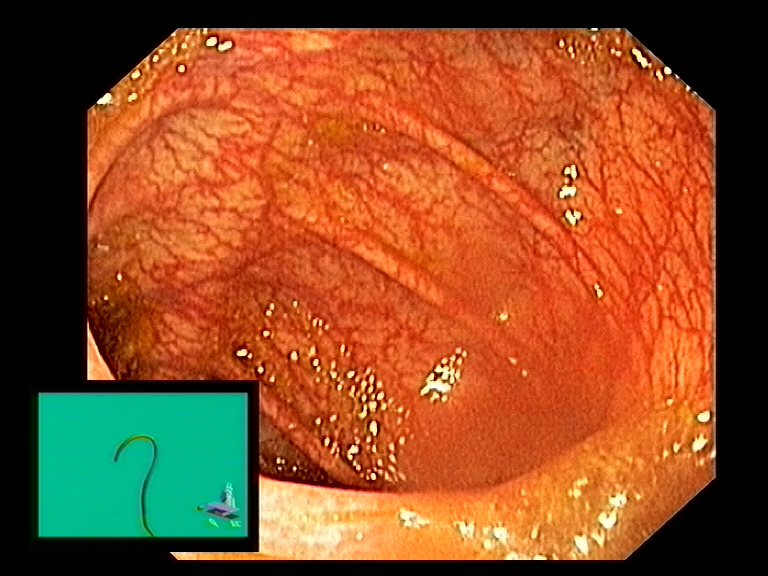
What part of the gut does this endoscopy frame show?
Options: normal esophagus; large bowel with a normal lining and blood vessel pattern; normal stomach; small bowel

large bowel with a normal lining and blood vessel pattern